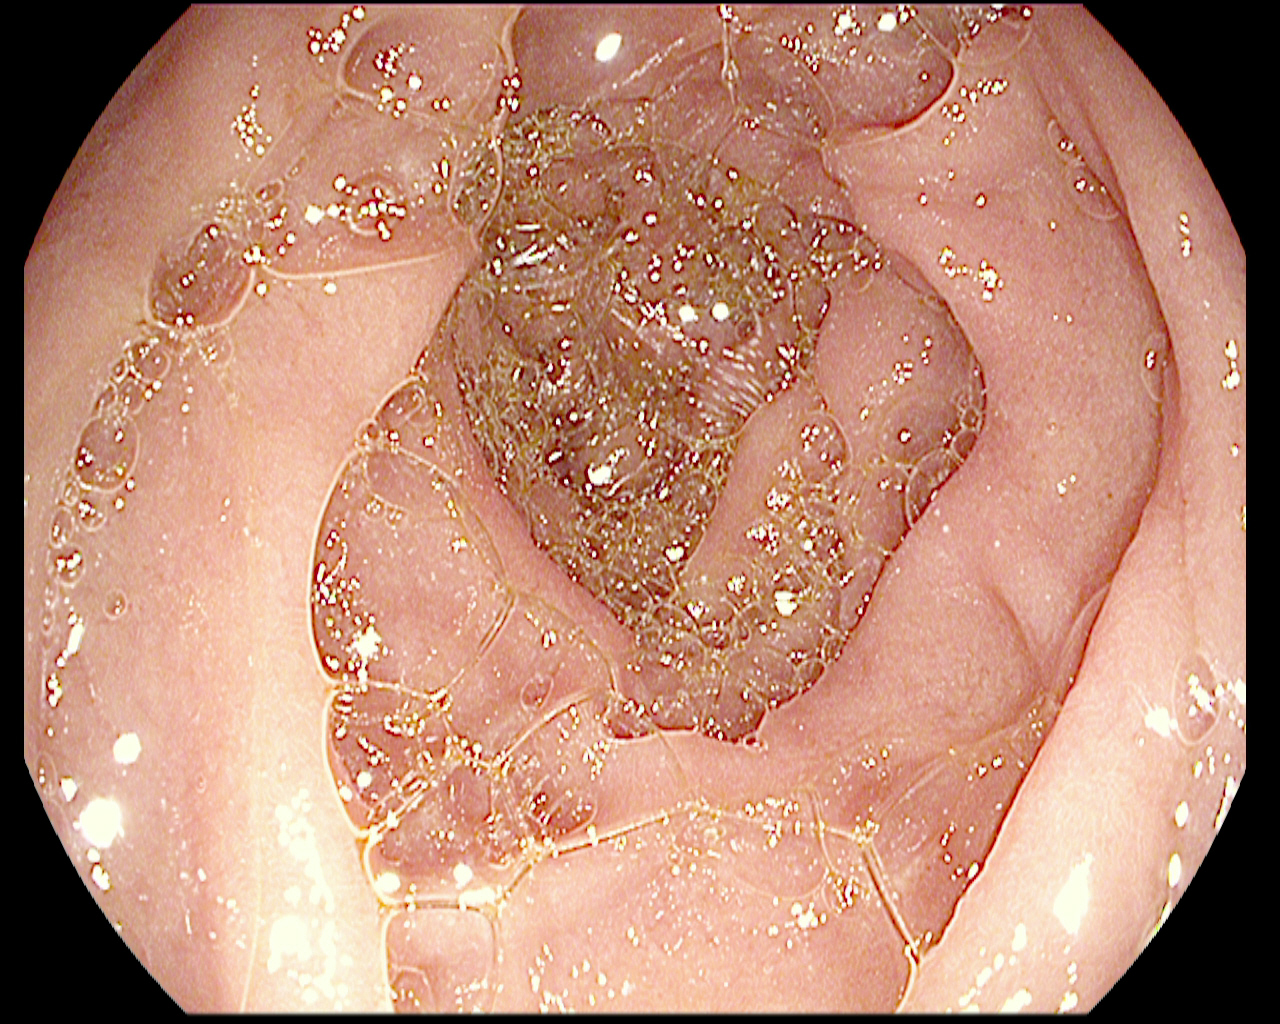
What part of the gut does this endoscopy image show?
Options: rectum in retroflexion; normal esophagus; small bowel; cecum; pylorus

small bowel